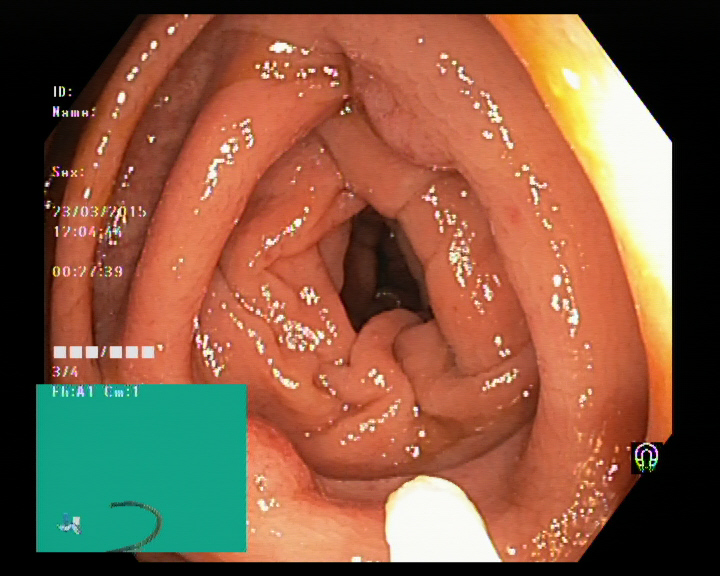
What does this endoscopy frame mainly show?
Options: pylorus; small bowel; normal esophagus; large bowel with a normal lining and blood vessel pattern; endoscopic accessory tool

endoscopic accessory tool